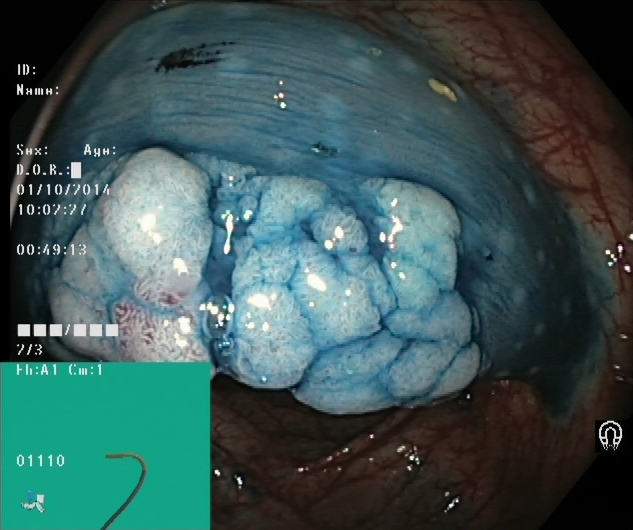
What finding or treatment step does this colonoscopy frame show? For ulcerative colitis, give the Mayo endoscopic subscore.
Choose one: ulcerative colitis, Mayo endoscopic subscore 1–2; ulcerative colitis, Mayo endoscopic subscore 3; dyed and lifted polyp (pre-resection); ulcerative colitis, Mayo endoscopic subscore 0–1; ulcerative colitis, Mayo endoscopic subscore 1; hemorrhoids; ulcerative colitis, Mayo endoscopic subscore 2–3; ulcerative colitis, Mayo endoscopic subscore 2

dyed and lifted polyp (pre-resection)